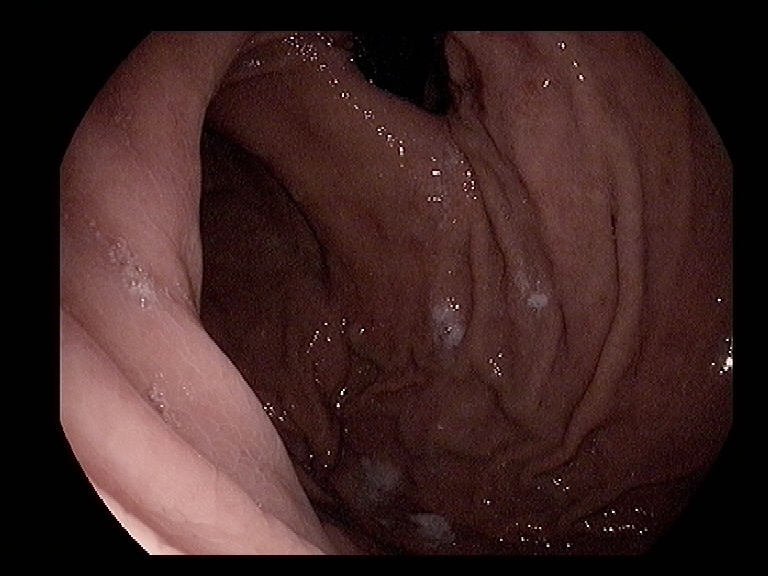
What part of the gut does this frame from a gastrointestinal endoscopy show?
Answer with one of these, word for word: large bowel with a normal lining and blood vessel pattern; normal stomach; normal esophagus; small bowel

normal stomach